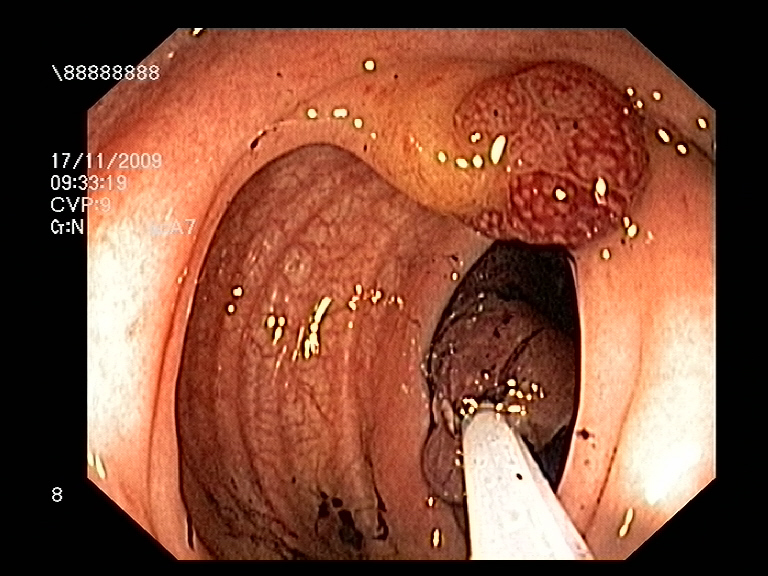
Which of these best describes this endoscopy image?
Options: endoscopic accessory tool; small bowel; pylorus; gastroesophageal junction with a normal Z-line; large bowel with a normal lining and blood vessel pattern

endoscopic accessory tool